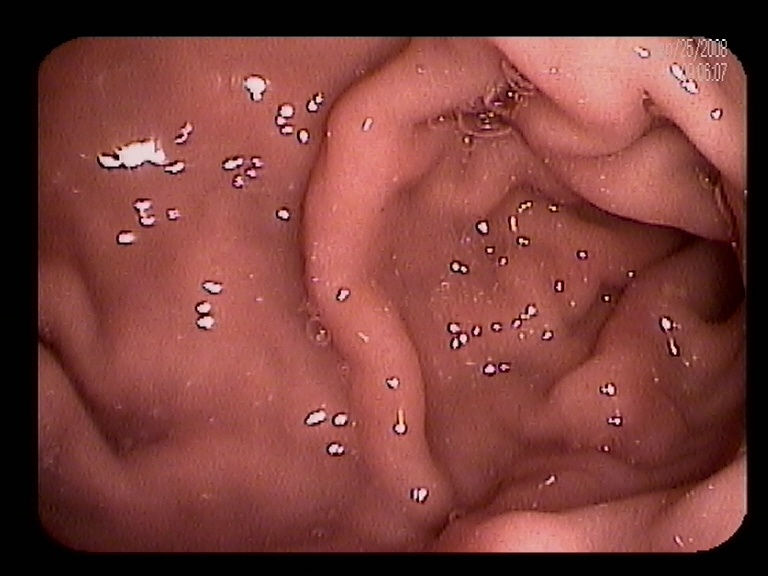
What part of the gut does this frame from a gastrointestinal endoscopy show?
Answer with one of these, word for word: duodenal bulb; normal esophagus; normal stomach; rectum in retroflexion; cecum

normal stomach